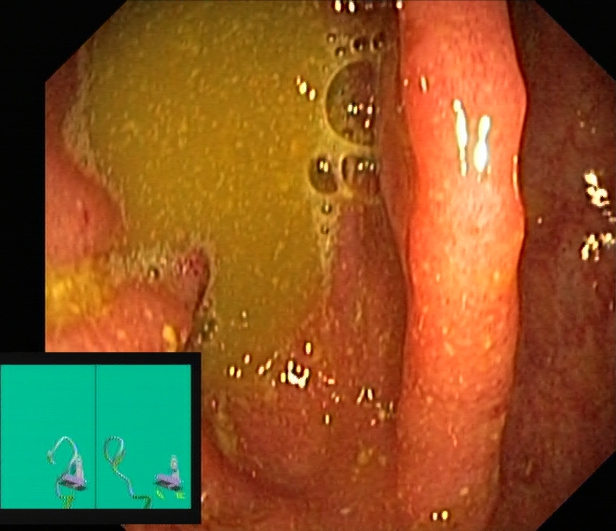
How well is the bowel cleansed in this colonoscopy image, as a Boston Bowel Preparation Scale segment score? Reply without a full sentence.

Boston Bowel Preparation Scale score 0–1 (inadequate preparation)